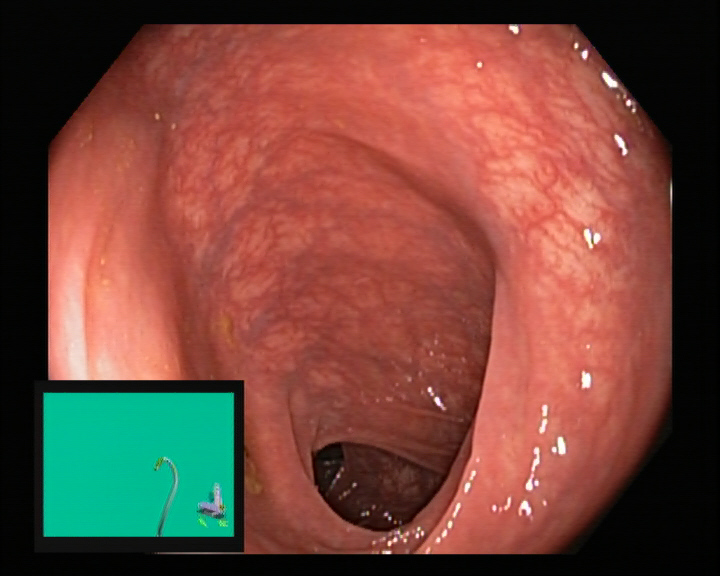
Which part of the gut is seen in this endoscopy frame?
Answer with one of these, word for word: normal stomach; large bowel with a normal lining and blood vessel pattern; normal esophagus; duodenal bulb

large bowel with a normal lining and blood vessel pattern